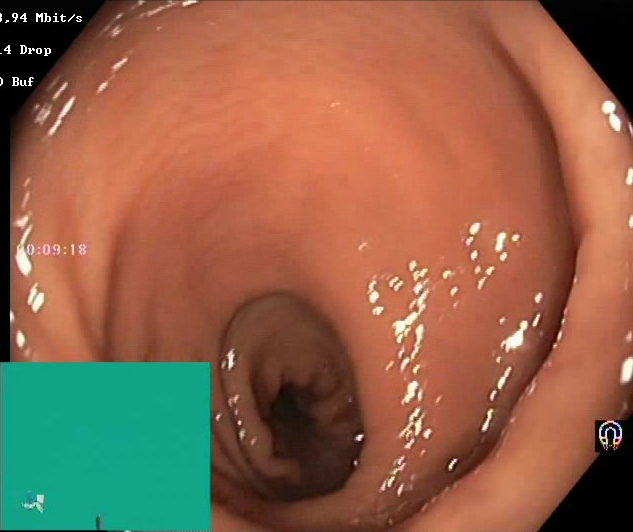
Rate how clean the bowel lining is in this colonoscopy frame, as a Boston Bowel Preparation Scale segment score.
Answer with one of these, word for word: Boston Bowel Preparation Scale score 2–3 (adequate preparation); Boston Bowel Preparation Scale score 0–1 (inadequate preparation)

Boston Bowel Preparation Scale score 2–3 (adequate preparation)